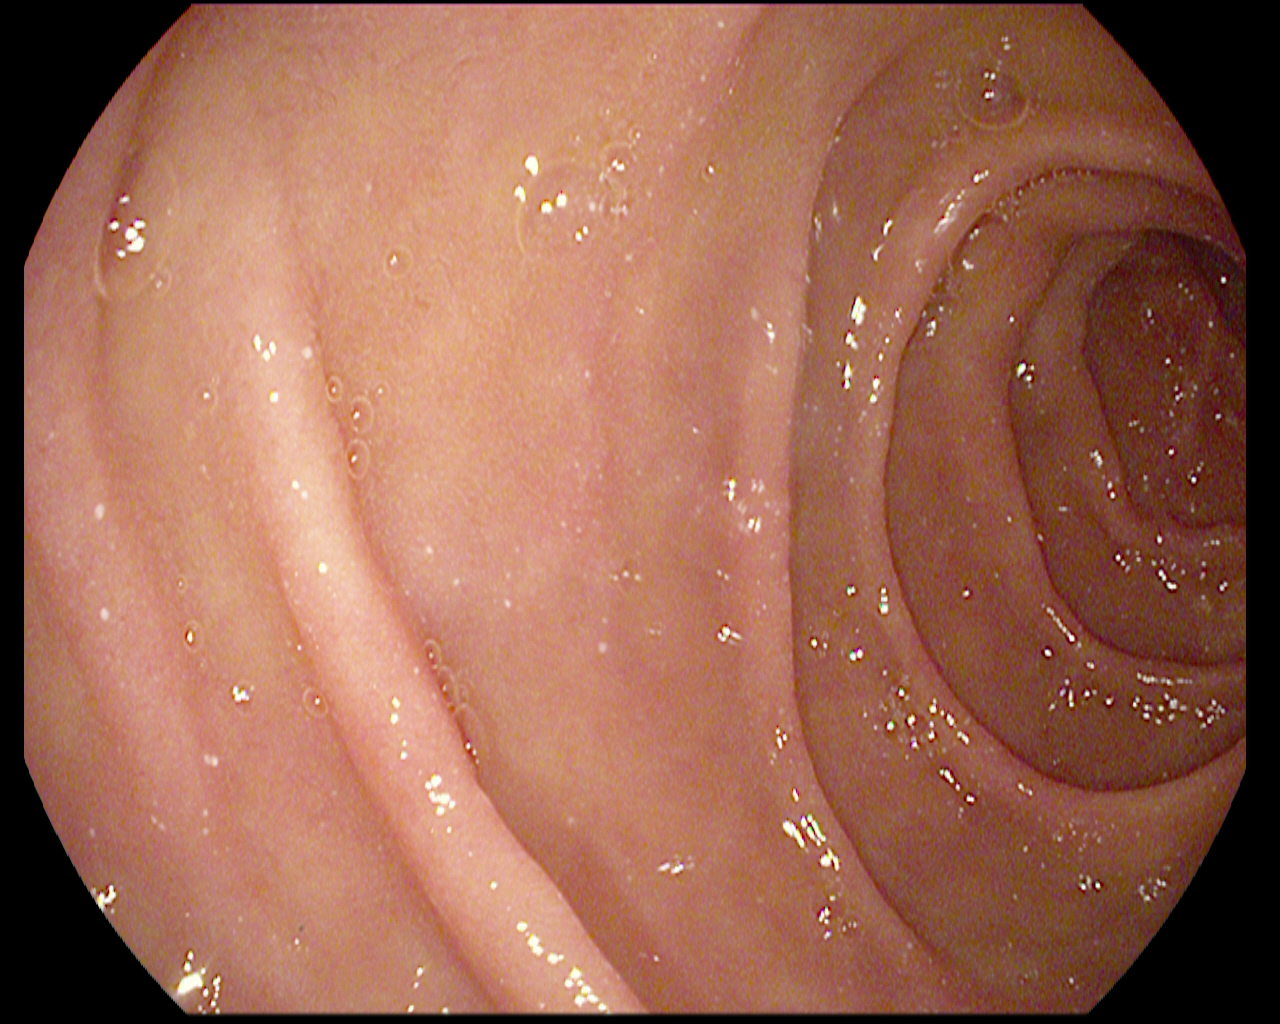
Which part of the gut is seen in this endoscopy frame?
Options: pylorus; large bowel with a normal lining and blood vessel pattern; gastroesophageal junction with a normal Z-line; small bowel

small bowel